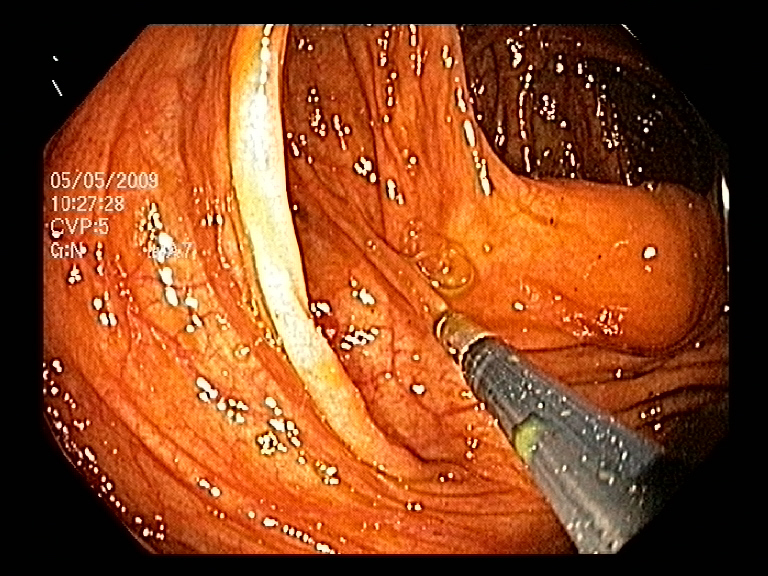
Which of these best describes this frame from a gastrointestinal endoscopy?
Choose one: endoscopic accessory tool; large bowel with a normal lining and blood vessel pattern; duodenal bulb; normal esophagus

endoscopic accessory tool